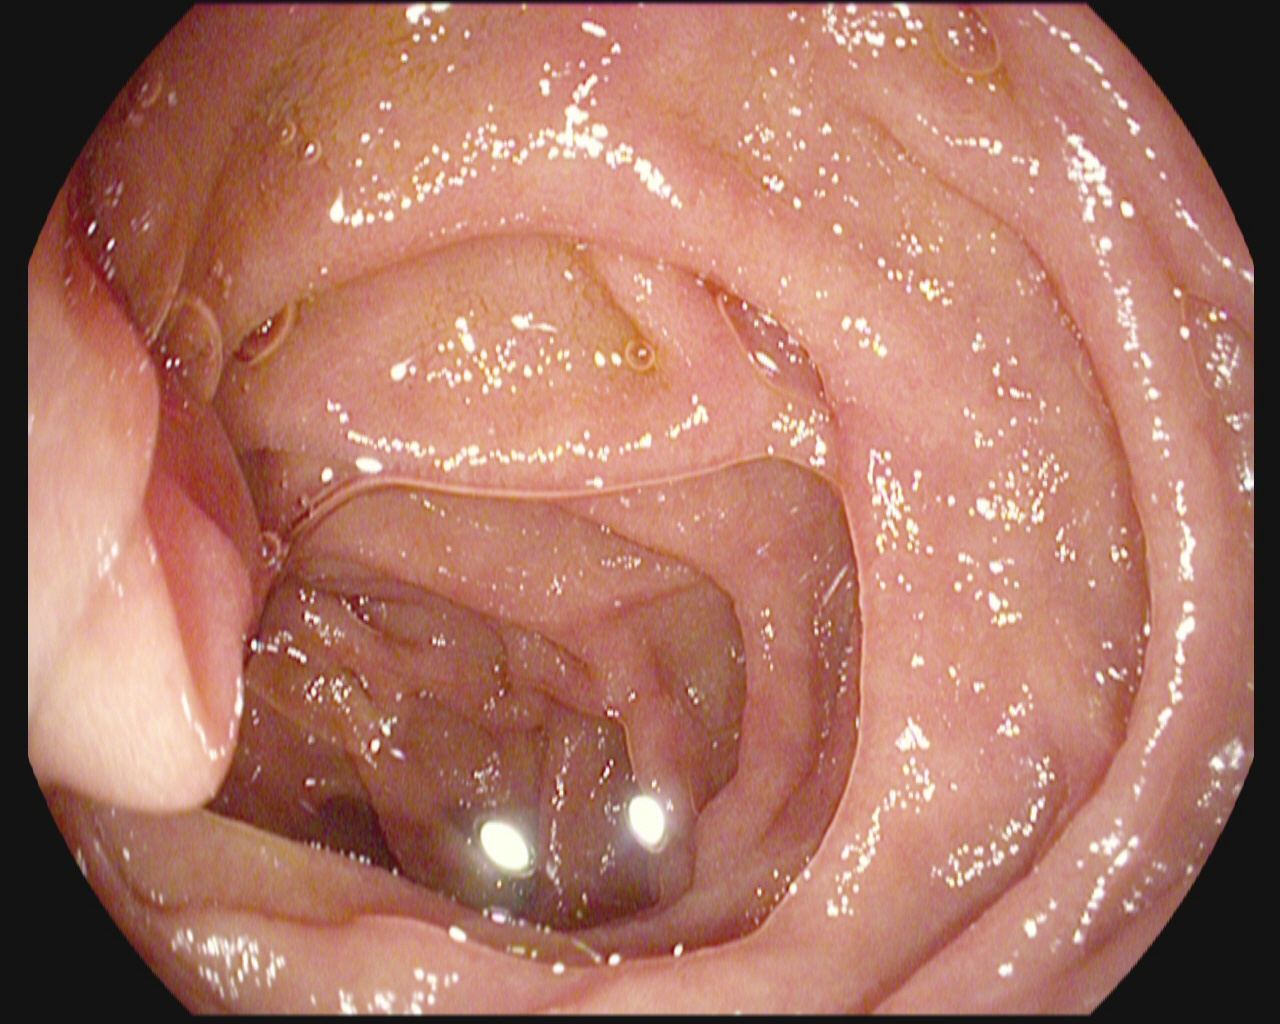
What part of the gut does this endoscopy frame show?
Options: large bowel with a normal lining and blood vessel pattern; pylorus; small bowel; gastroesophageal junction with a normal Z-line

small bowel